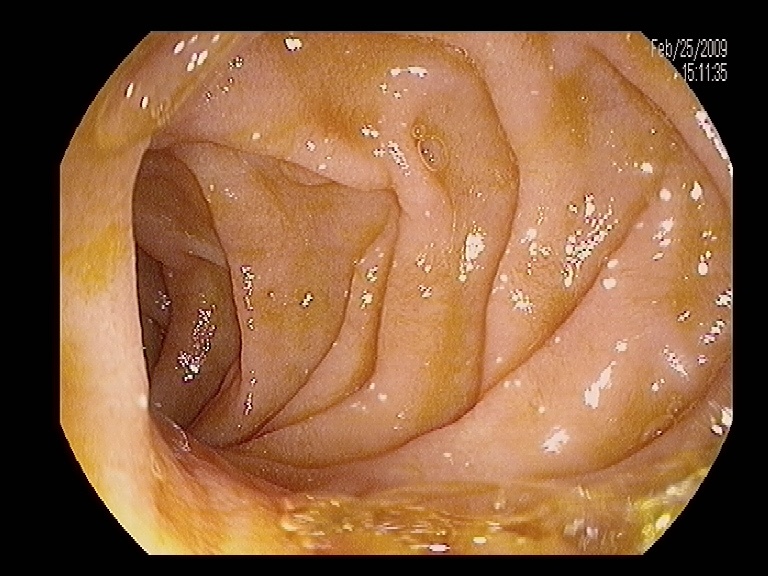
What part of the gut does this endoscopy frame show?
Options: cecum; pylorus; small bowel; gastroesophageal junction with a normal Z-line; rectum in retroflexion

small bowel